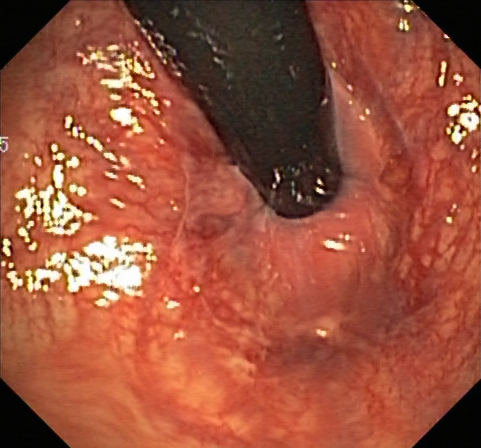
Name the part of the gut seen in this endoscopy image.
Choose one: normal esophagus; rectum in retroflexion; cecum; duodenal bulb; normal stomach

rectum in retroflexion